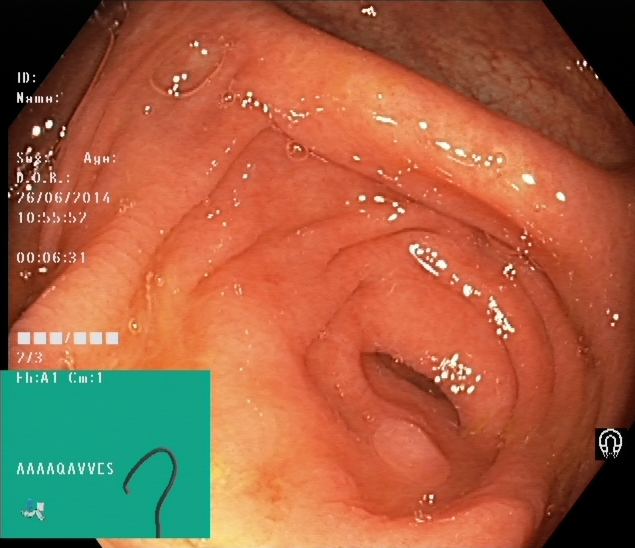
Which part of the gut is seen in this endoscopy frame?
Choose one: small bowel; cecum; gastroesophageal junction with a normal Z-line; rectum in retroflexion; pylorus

cecum